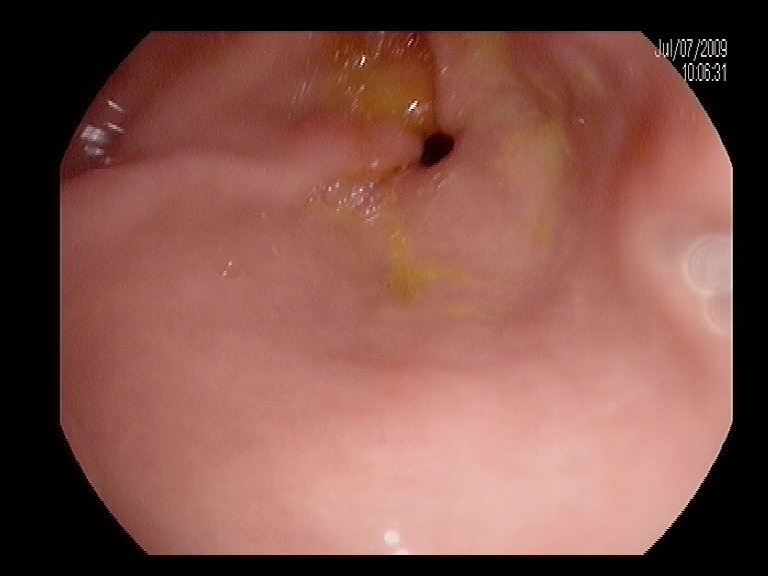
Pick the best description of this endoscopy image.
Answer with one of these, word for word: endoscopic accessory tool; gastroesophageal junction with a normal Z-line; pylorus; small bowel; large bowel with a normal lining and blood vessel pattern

pylorus